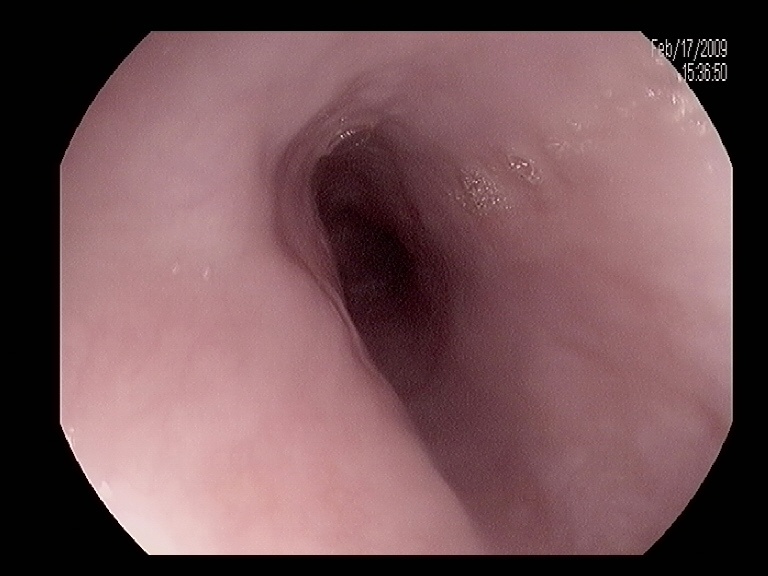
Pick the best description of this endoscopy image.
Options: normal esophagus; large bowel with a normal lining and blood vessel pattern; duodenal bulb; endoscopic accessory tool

normal esophagus